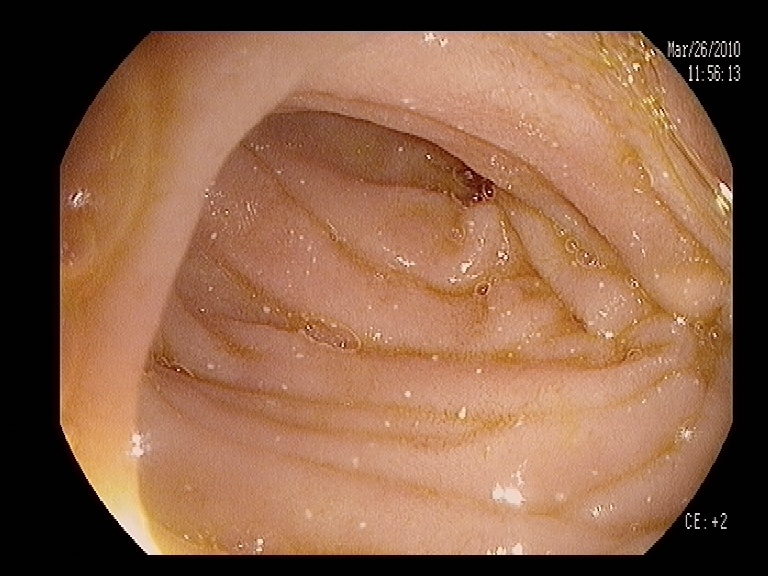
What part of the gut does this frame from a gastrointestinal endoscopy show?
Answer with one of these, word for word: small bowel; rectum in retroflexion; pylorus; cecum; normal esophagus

small bowel